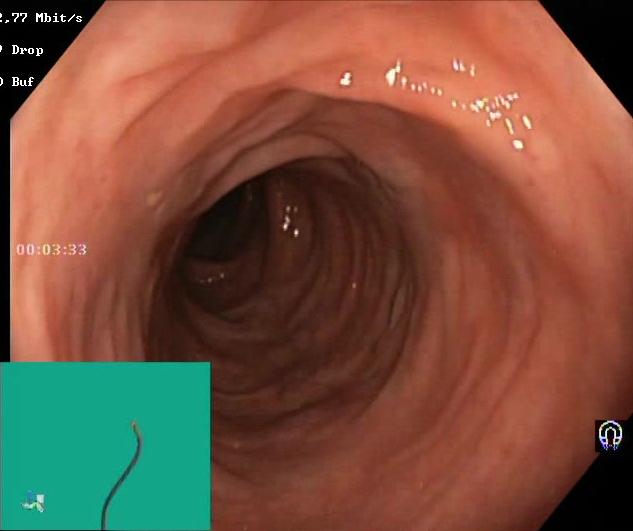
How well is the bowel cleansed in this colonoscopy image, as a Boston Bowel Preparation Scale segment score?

Boston Bowel Preparation Scale score 2–3 (adequate preparation)